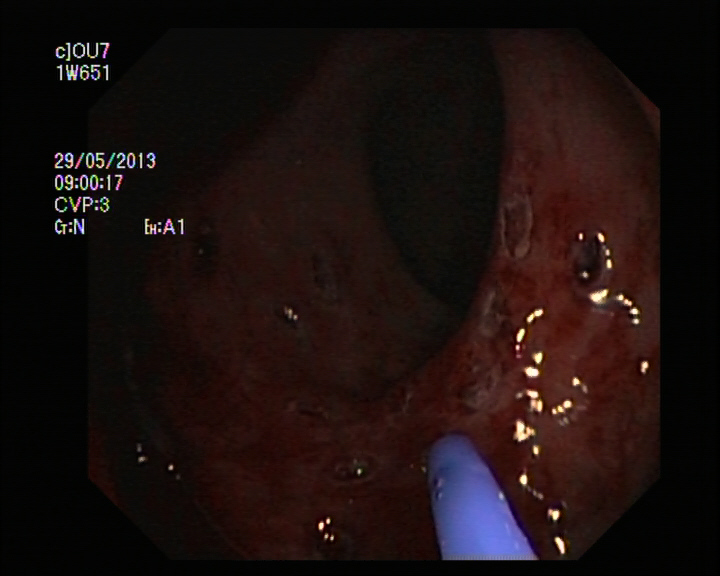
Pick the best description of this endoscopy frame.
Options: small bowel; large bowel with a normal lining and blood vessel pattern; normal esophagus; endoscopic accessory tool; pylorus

endoscopic accessory tool